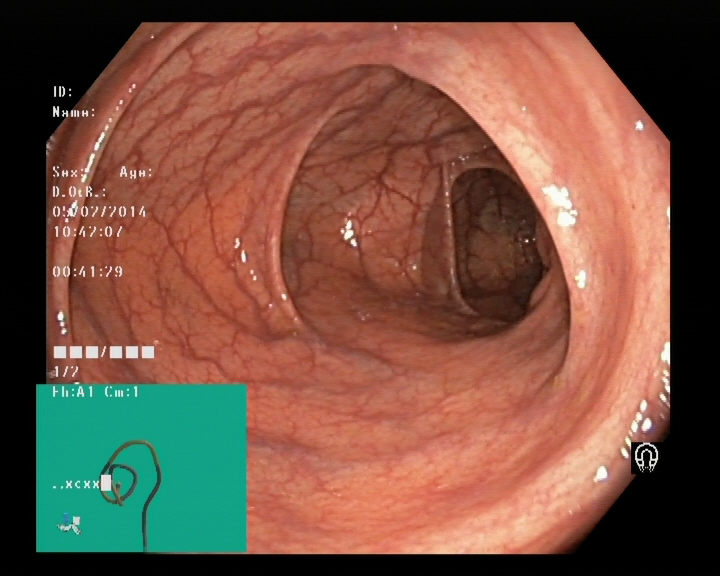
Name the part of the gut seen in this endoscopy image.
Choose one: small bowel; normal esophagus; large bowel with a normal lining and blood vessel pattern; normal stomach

large bowel with a normal lining and blood vessel pattern